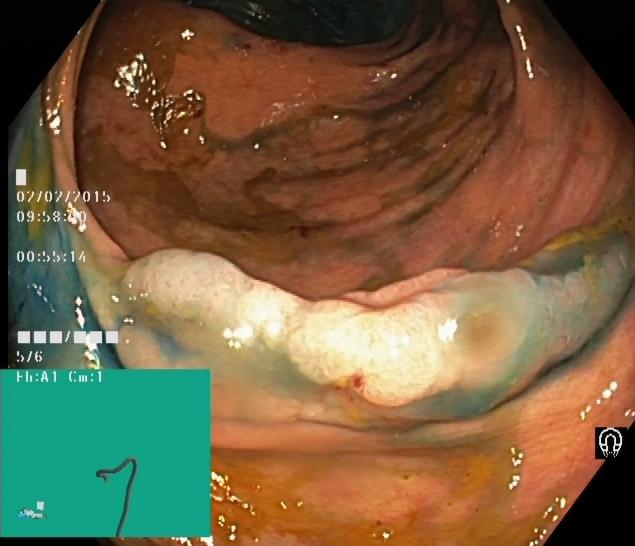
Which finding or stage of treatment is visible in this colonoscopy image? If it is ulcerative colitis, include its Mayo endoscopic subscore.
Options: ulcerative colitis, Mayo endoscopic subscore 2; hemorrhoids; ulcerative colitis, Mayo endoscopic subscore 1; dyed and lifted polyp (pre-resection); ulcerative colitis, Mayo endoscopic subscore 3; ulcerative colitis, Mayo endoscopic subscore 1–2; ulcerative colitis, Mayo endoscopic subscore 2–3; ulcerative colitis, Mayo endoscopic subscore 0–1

dyed and lifted polyp (pre-resection)